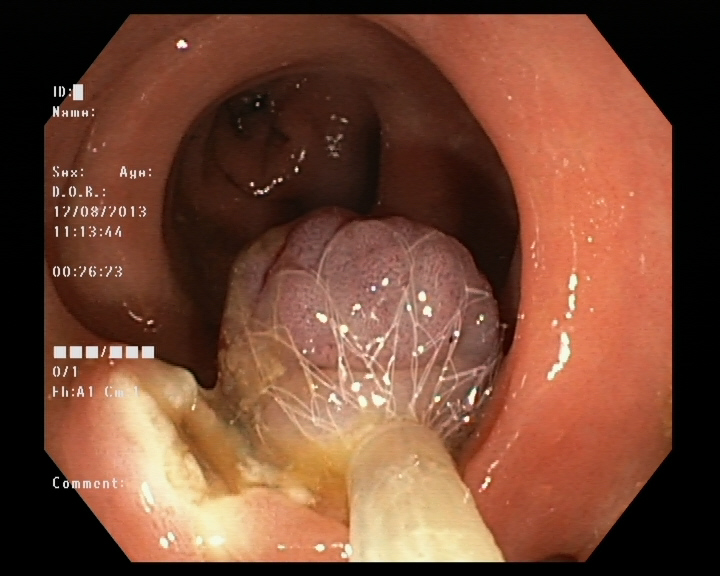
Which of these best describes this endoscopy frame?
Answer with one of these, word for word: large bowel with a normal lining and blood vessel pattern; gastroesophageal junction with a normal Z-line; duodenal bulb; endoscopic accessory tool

endoscopic accessory tool